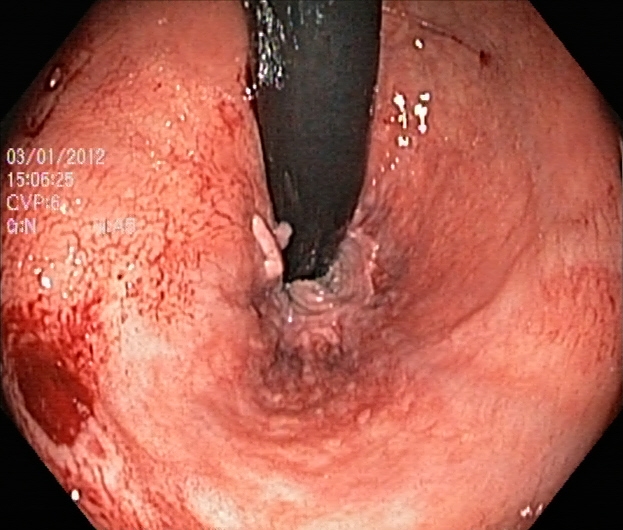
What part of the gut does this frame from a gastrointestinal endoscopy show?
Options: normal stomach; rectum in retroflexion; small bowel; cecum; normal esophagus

rectum in retroflexion